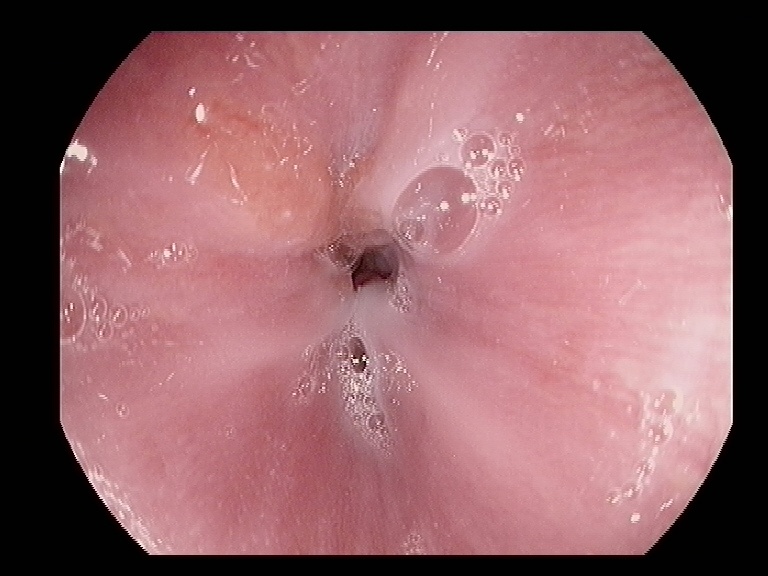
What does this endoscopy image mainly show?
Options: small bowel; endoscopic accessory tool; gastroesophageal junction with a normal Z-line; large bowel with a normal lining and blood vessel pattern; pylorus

gastroesophageal junction with a normal Z-line